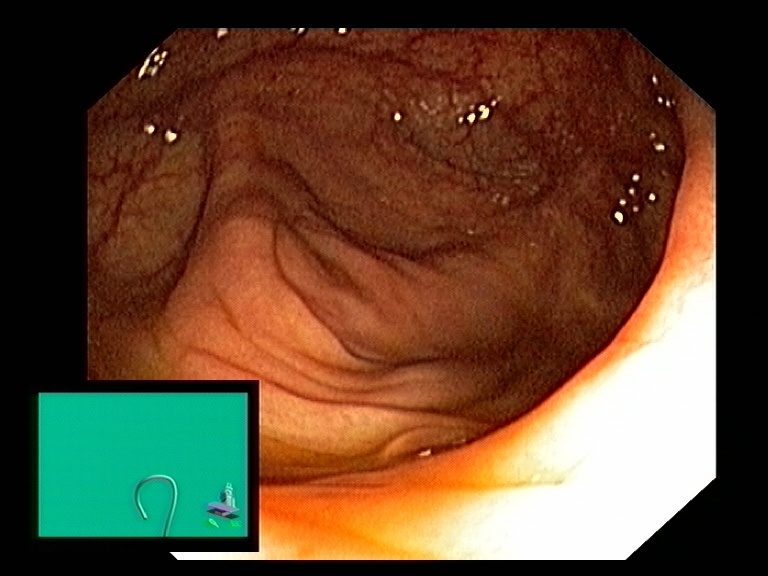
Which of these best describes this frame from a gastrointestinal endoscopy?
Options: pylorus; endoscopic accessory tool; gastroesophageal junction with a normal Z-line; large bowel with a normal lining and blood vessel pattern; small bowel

large bowel with a normal lining and blood vessel pattern